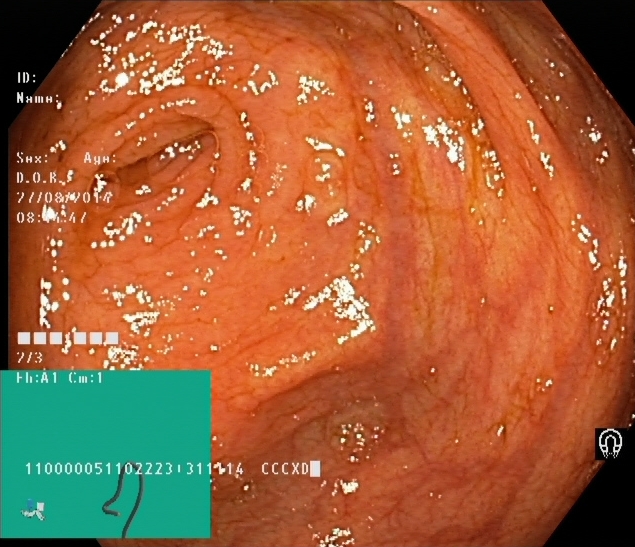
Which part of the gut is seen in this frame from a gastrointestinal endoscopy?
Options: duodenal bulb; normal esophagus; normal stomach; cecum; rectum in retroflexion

cecum